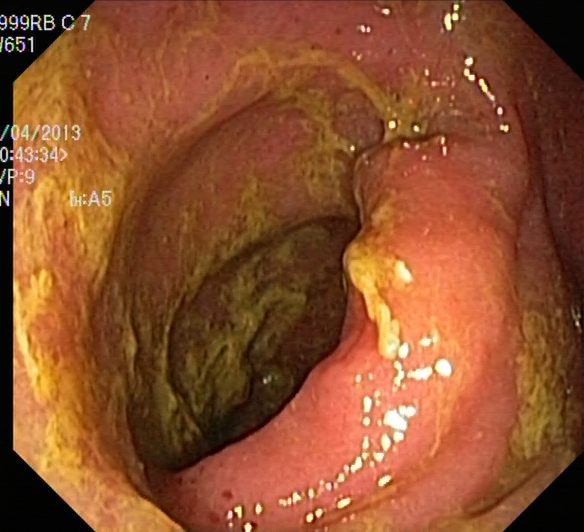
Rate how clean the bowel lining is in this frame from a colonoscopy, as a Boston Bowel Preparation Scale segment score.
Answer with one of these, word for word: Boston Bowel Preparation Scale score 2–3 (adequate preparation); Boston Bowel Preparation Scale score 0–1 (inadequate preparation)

Boston Bowel Preparation Scale score 0–1 (inadequate preparation)